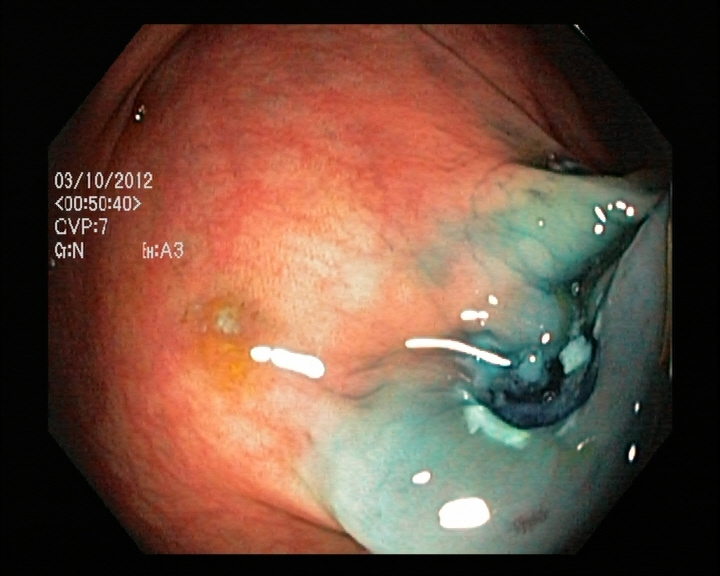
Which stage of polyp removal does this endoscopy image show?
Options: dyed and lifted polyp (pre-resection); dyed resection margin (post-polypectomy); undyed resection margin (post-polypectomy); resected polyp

dyed resection margin (post-polypectomy)